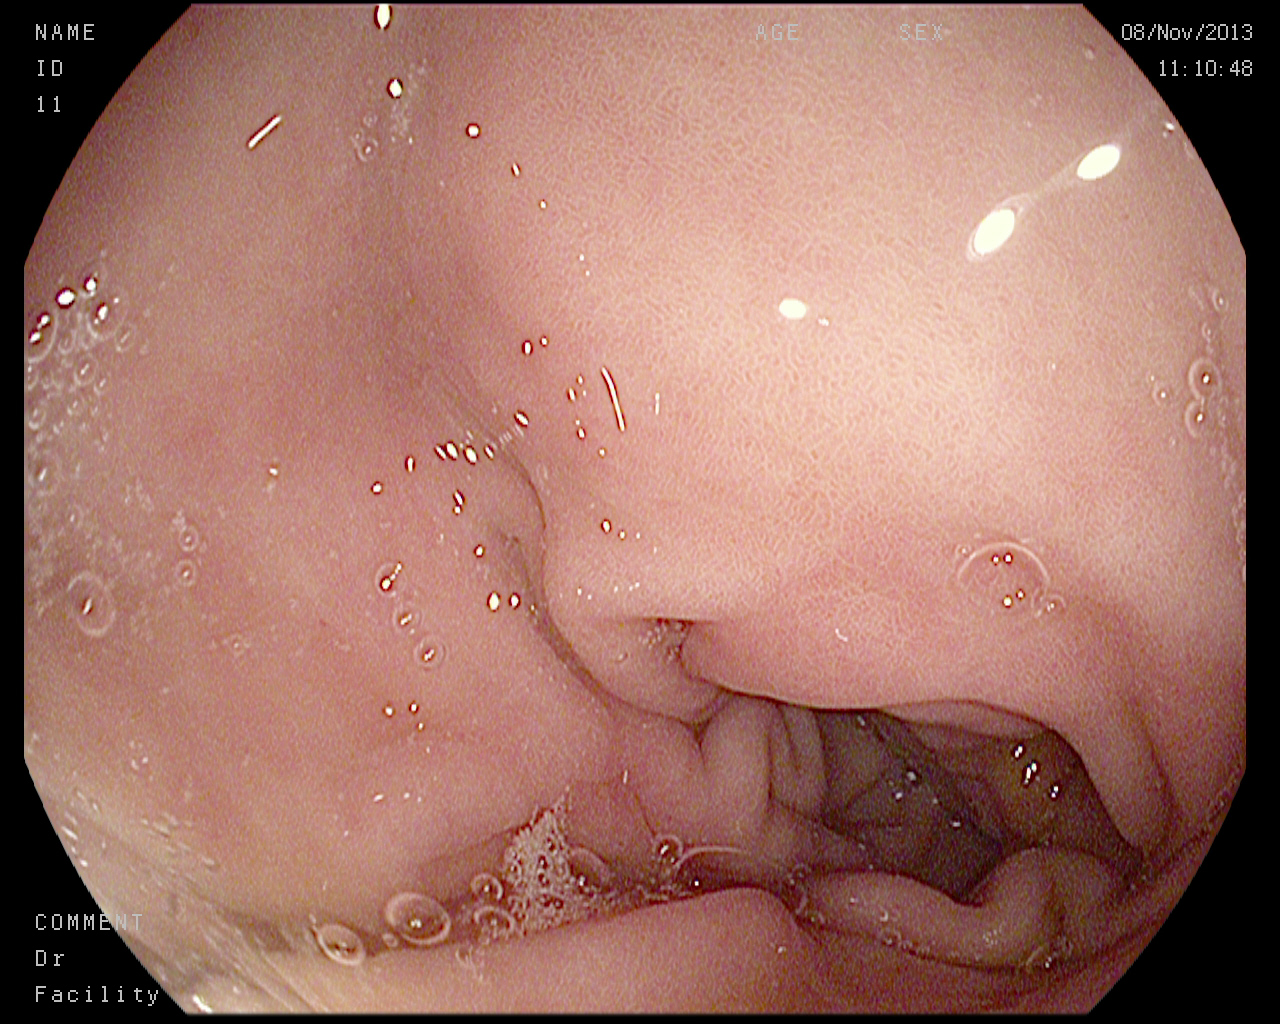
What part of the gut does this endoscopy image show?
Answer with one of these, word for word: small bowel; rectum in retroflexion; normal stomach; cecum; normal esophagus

normal stomach